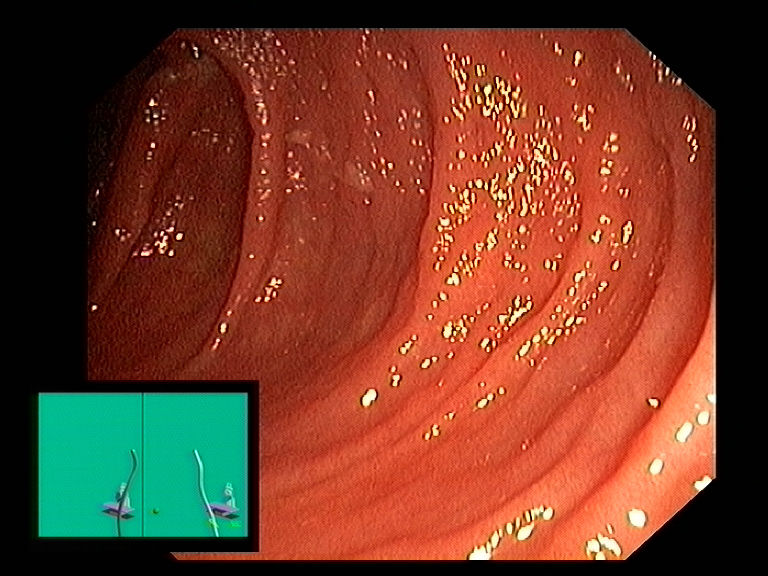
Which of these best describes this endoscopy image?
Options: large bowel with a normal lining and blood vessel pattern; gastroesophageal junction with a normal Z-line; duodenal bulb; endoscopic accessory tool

large bowel with a normal lining and blood vessel pattern